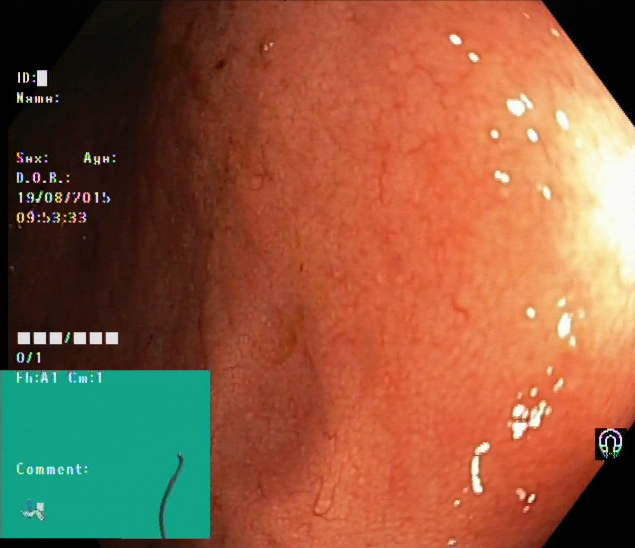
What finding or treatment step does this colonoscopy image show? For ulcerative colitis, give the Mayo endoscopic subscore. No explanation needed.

ulcerative colitis, Mayo endoscopic subscore 1